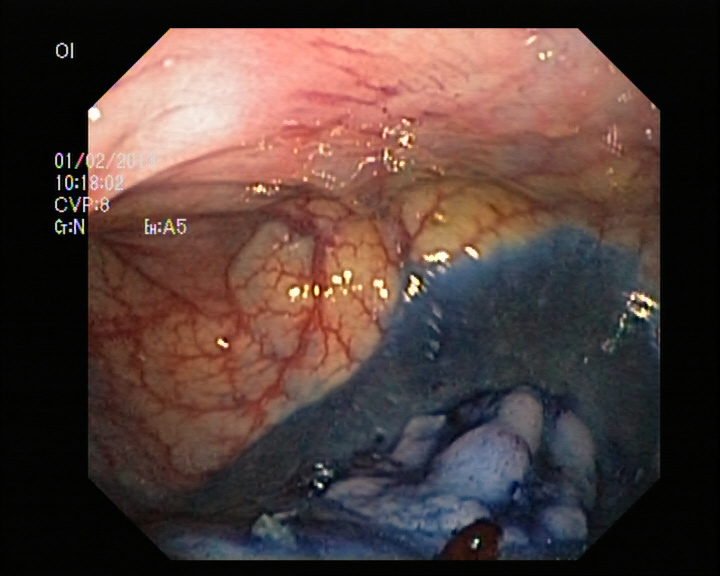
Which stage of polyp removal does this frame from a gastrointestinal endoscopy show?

dyed and lifted polyp (pre-resection)